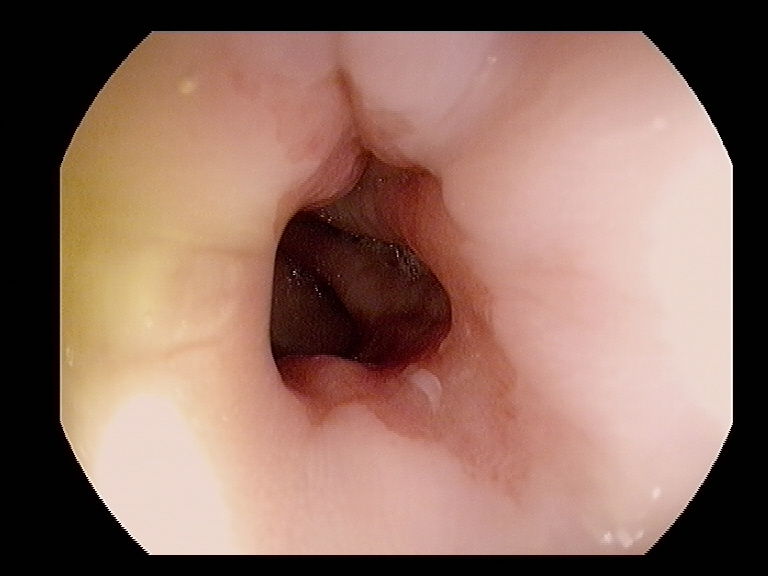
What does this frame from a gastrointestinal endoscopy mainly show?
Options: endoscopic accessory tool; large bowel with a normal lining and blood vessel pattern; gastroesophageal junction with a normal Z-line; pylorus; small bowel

gastroesophageal junction with a normal Z-line